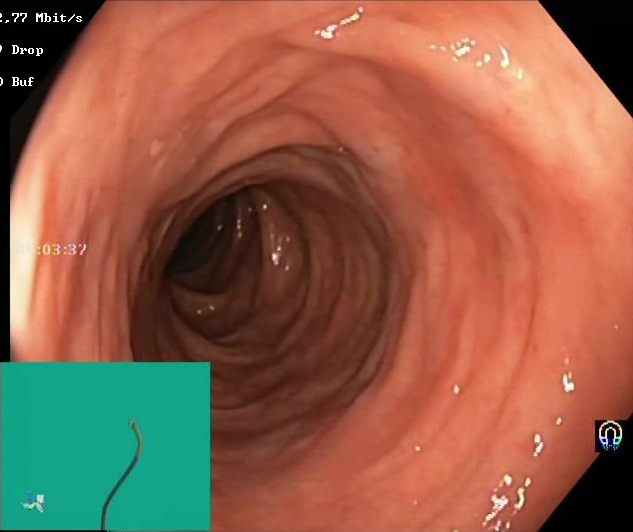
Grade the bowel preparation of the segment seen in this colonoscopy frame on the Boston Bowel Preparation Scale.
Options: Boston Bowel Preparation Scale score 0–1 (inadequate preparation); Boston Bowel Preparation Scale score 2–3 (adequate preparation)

Boston Bowel Preparation Scale score 2–3 (adequate preparation)